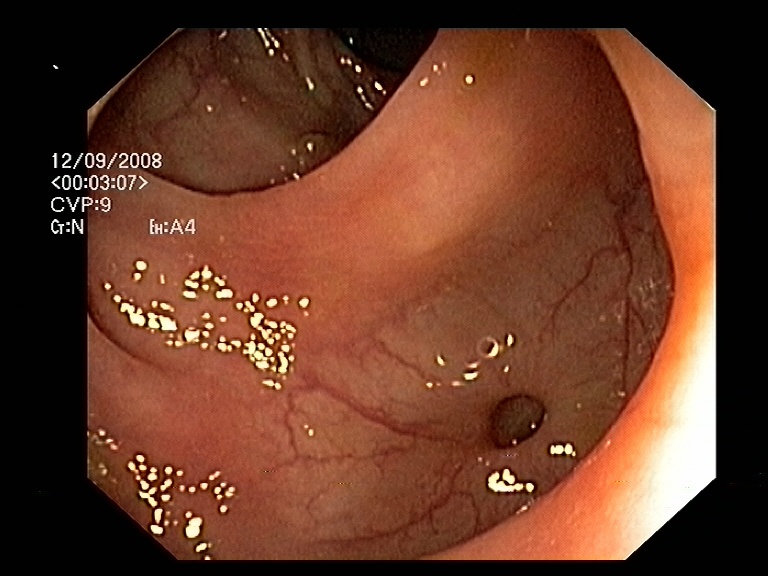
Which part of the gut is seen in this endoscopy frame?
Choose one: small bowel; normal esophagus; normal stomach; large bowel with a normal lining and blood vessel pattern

large bowel with a normal lining and blood vessel pattern